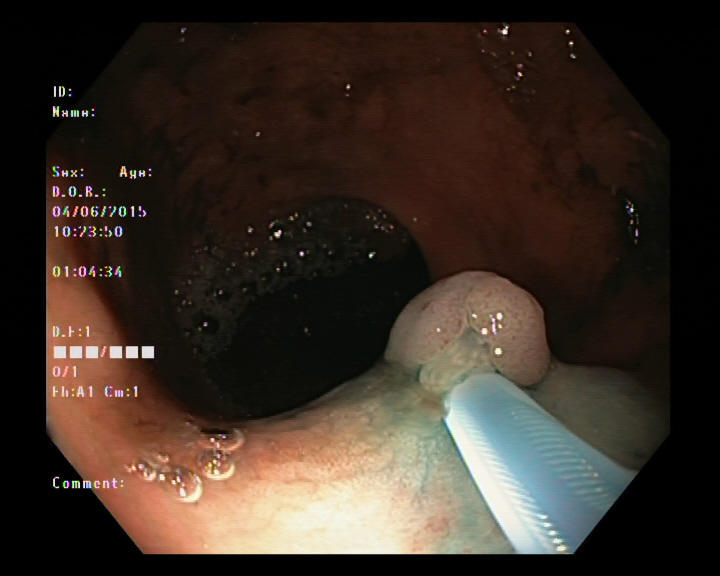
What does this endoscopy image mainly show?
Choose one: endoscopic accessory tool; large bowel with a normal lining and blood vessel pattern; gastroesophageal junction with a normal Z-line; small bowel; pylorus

endoscopic accessory tool